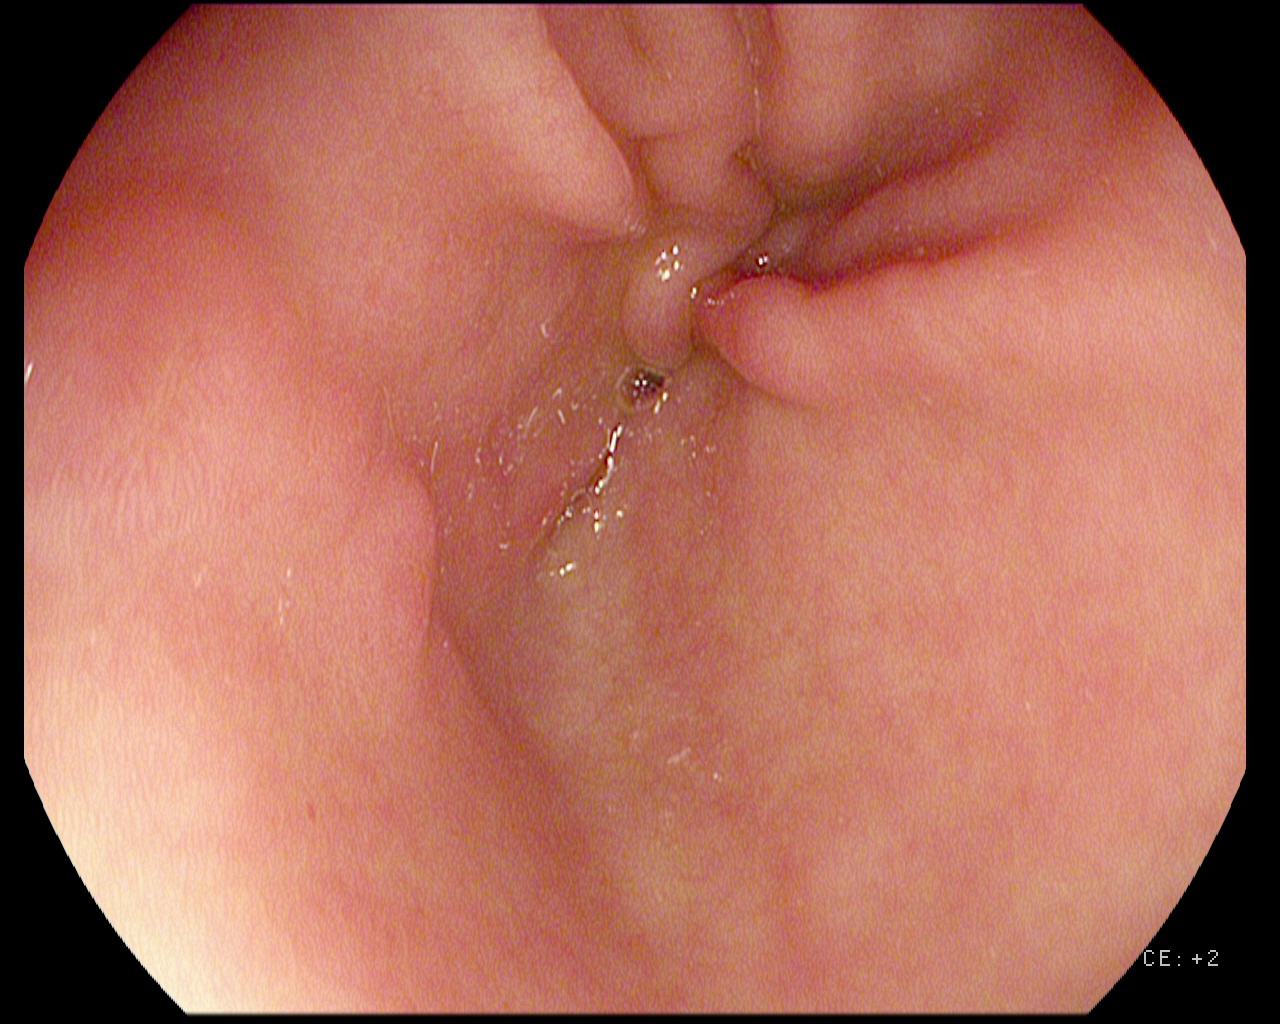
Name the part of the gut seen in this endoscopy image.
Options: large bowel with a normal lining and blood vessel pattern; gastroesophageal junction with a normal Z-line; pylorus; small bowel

pylorus